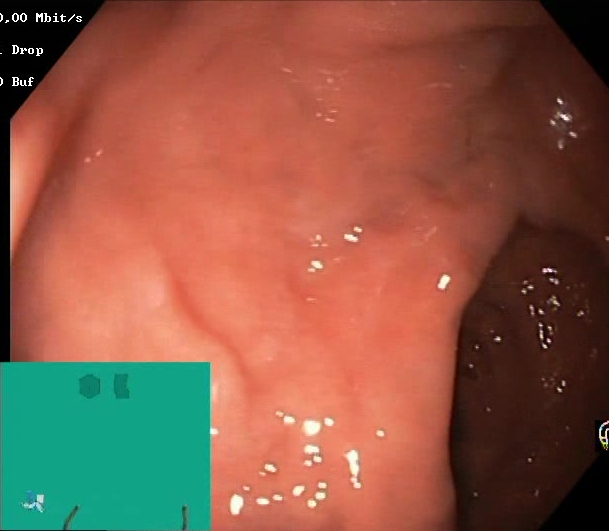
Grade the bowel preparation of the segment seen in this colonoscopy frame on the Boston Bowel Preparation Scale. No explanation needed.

Boston Bowel Preparation Scale score 2–3 (adequate preparation)